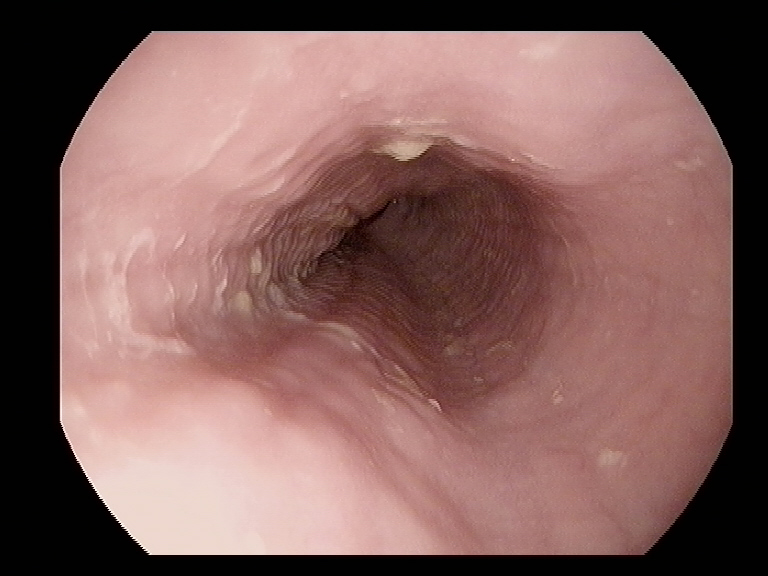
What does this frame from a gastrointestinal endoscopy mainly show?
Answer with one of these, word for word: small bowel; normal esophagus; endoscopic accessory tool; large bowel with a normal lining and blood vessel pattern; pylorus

normal esophagus